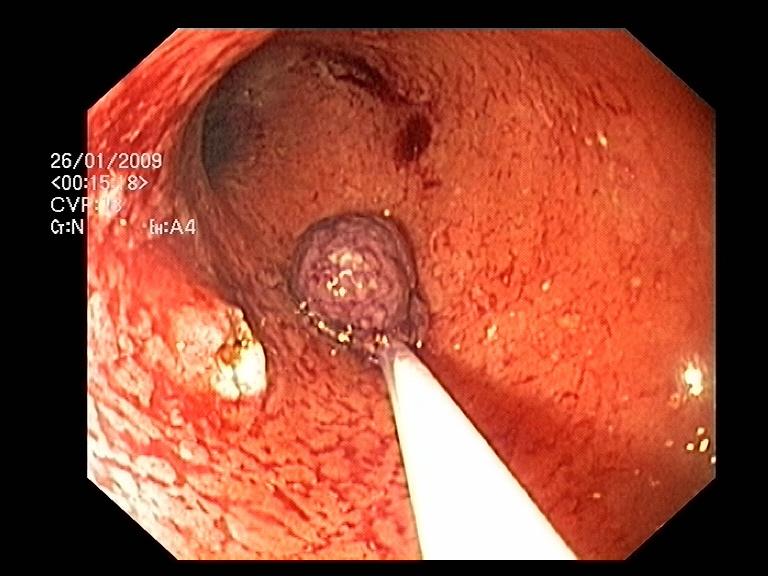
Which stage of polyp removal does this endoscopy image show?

resected polyp